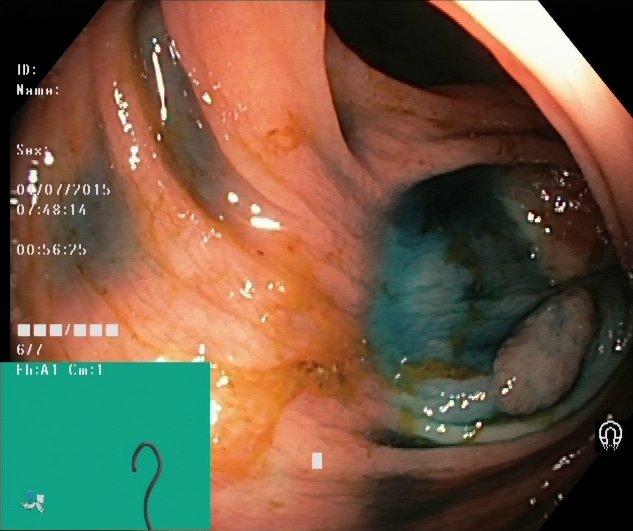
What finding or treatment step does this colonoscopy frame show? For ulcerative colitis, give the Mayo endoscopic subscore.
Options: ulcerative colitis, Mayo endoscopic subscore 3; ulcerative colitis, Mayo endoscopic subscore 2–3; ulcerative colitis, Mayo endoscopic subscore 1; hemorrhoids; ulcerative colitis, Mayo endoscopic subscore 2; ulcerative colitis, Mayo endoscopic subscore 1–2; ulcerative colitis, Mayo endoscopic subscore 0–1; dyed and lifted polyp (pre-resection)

dyed and lifted polyp (pre-resection)